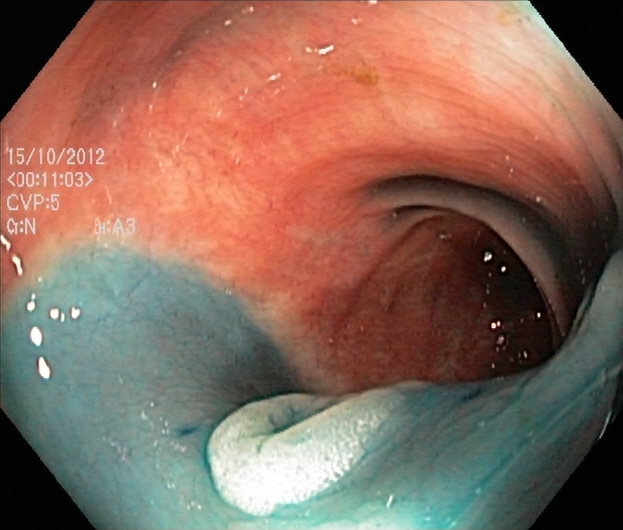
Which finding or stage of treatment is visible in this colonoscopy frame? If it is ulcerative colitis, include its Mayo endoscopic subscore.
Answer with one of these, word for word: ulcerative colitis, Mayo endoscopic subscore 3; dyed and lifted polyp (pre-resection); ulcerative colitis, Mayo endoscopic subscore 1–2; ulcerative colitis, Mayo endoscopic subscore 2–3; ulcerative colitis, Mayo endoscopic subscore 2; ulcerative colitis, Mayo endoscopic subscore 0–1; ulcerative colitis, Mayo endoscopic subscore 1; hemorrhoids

dyed and lifted polyp (pre-resection)